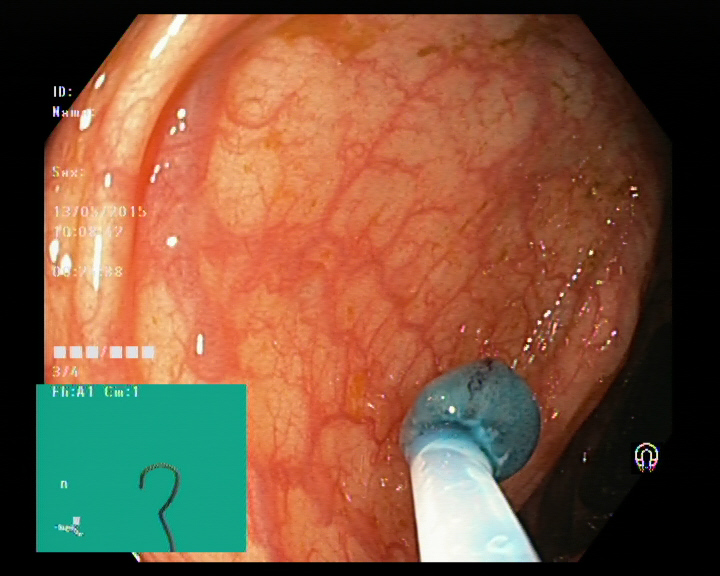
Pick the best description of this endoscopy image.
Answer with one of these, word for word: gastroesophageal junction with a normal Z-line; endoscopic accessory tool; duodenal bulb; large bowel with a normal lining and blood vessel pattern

endoscopic accessory tool